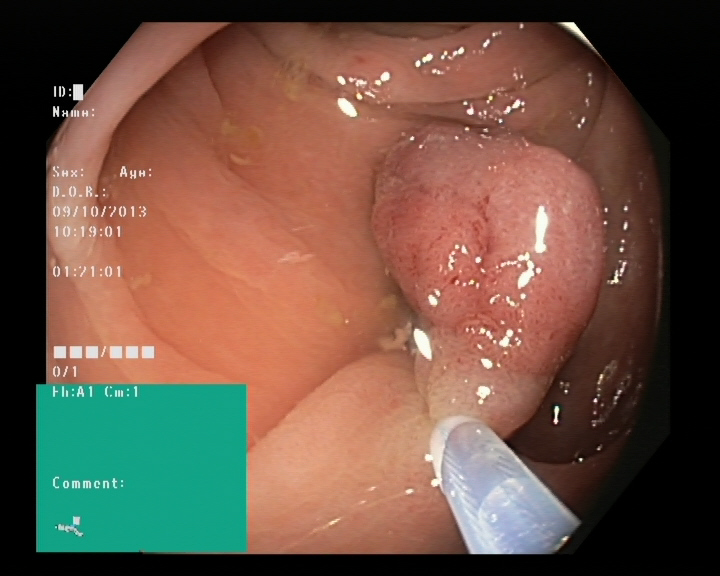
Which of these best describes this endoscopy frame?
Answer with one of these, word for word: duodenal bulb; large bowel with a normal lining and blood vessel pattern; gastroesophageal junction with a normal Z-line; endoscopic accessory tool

endoscopic accessory tool